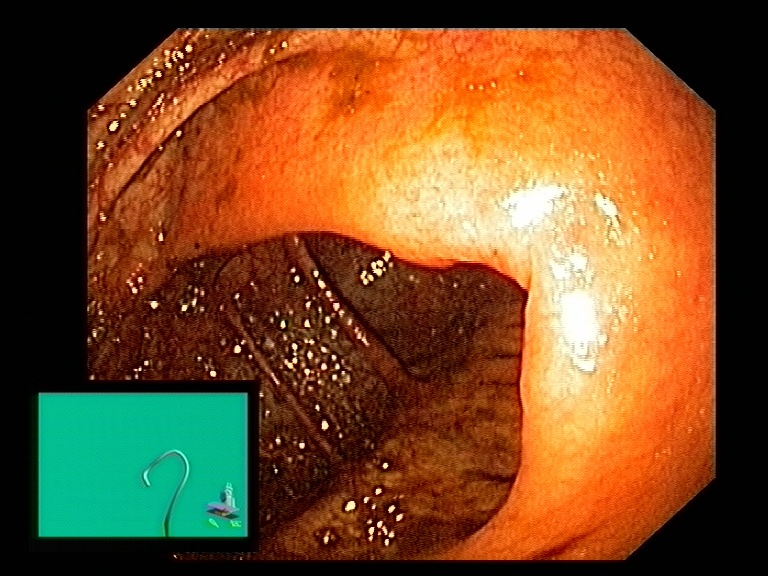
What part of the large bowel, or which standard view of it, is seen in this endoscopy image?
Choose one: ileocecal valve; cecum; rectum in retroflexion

ileocecal valve